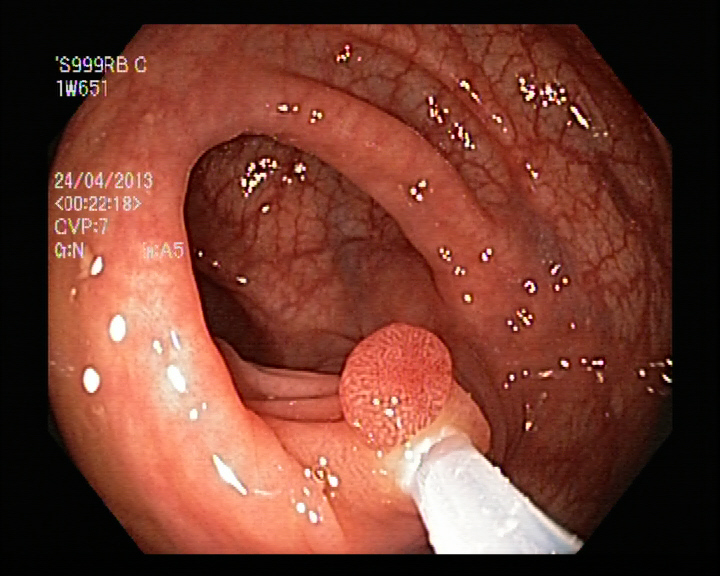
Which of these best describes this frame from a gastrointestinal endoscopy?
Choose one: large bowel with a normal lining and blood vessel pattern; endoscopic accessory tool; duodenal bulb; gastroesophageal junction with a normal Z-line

endoscopic accessory tool